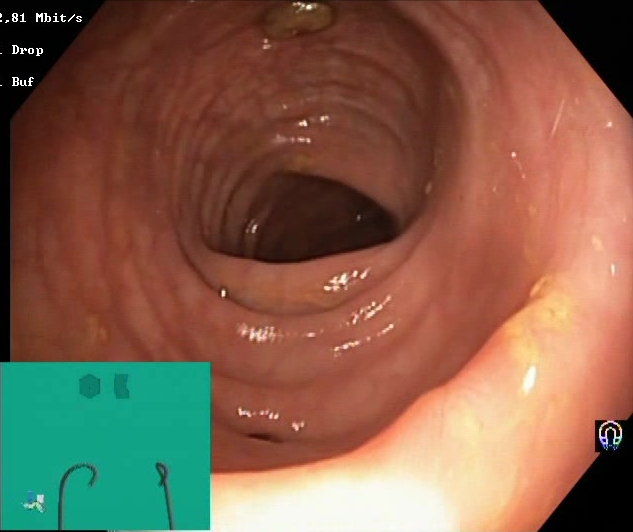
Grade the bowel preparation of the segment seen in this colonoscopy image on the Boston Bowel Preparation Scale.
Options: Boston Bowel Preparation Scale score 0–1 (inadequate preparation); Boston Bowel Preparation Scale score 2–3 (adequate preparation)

Boston Bowel Preparation Scale score 2–3 (adequate preparation)